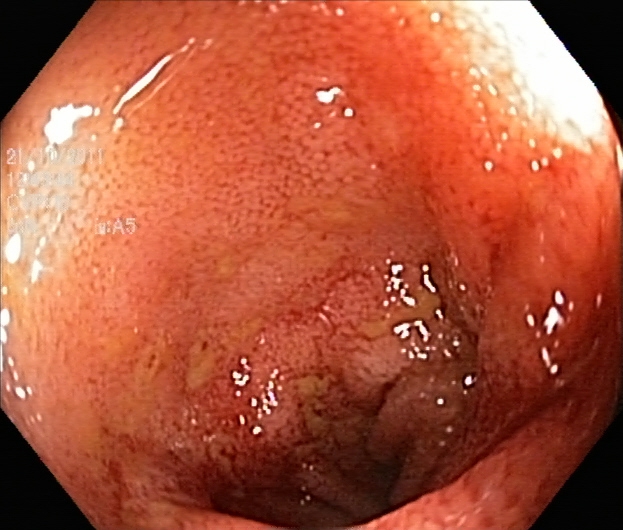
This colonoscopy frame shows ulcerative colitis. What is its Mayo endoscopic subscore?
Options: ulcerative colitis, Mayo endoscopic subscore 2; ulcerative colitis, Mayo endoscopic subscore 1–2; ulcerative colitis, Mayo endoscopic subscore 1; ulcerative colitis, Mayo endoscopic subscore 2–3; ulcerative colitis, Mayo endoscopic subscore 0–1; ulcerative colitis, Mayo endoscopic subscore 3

ulcerative colitis, Mayo endoscopic subscore 2–3